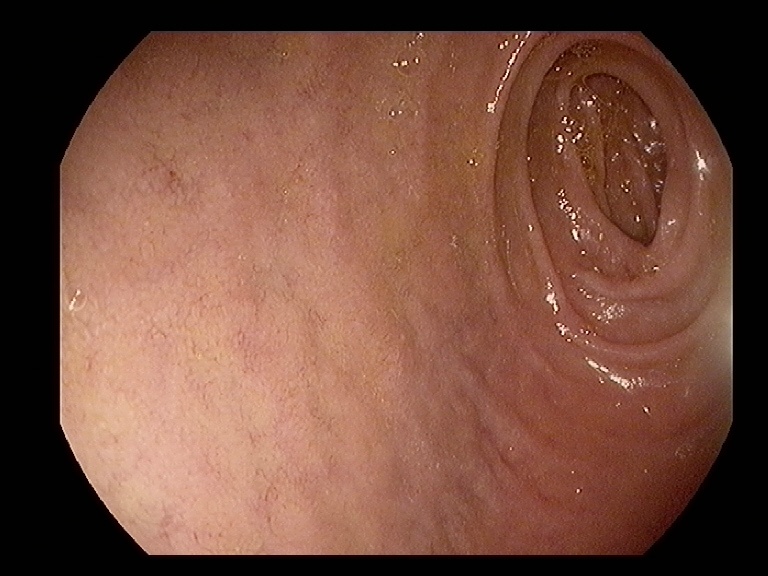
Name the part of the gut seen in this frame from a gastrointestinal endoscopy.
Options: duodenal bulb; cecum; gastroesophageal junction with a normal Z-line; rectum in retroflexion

duodenal bulb